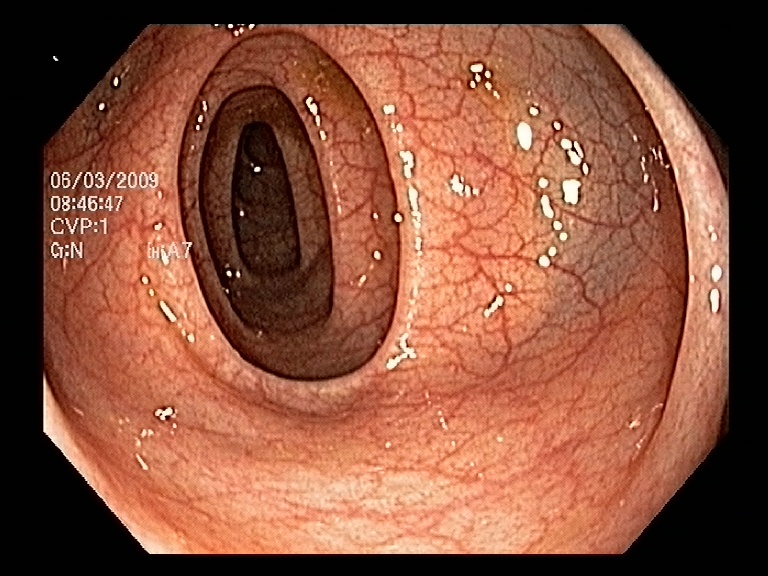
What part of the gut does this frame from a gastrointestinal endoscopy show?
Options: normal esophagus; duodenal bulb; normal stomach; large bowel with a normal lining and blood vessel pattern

large bowel with a normal lining and blood vessel pattern